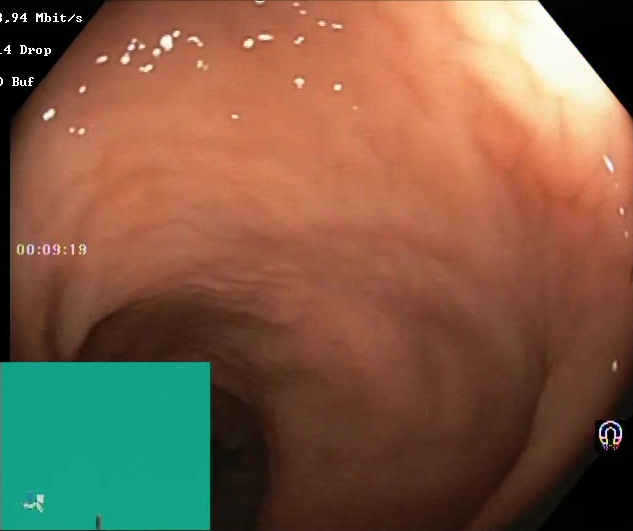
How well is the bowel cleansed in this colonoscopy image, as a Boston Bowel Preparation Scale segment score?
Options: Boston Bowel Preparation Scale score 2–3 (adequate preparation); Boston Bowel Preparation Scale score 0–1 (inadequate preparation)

Boston Bowel Preparation Scale score 2–3 (adequate preparation)